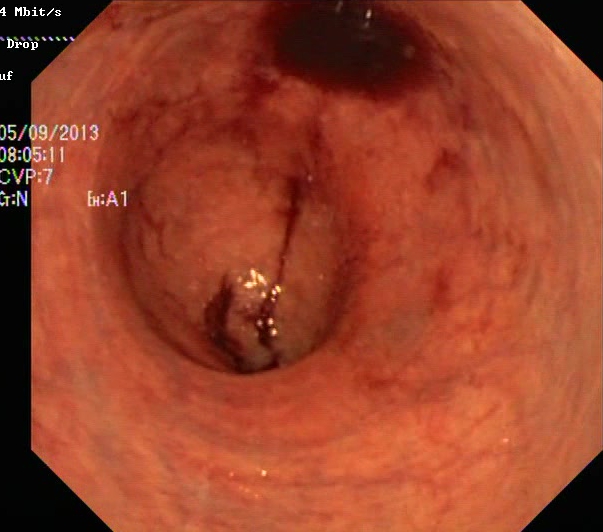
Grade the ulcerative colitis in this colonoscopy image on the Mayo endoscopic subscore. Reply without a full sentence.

ulcerative colitis, Mayo endoscopic subscore 1